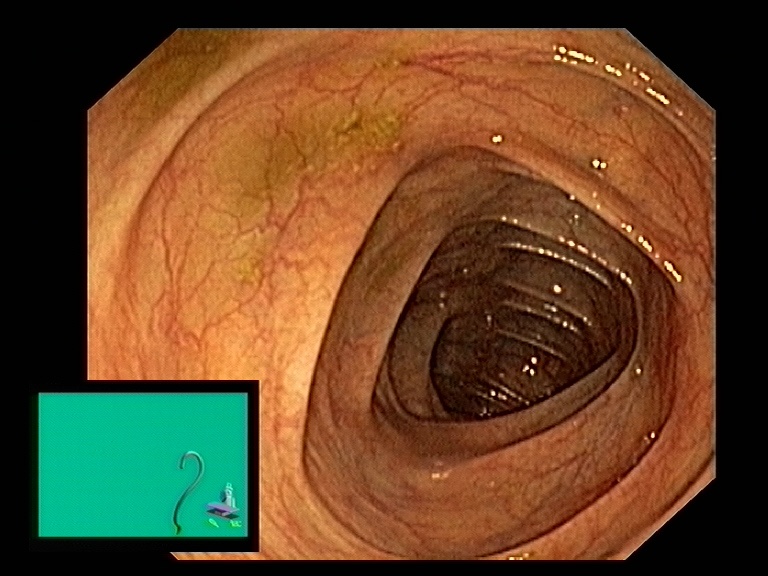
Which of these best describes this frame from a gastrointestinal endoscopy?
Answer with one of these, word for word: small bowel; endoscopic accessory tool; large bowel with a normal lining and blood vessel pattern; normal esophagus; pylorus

large bowel with a normal lining and blood vessel pattern